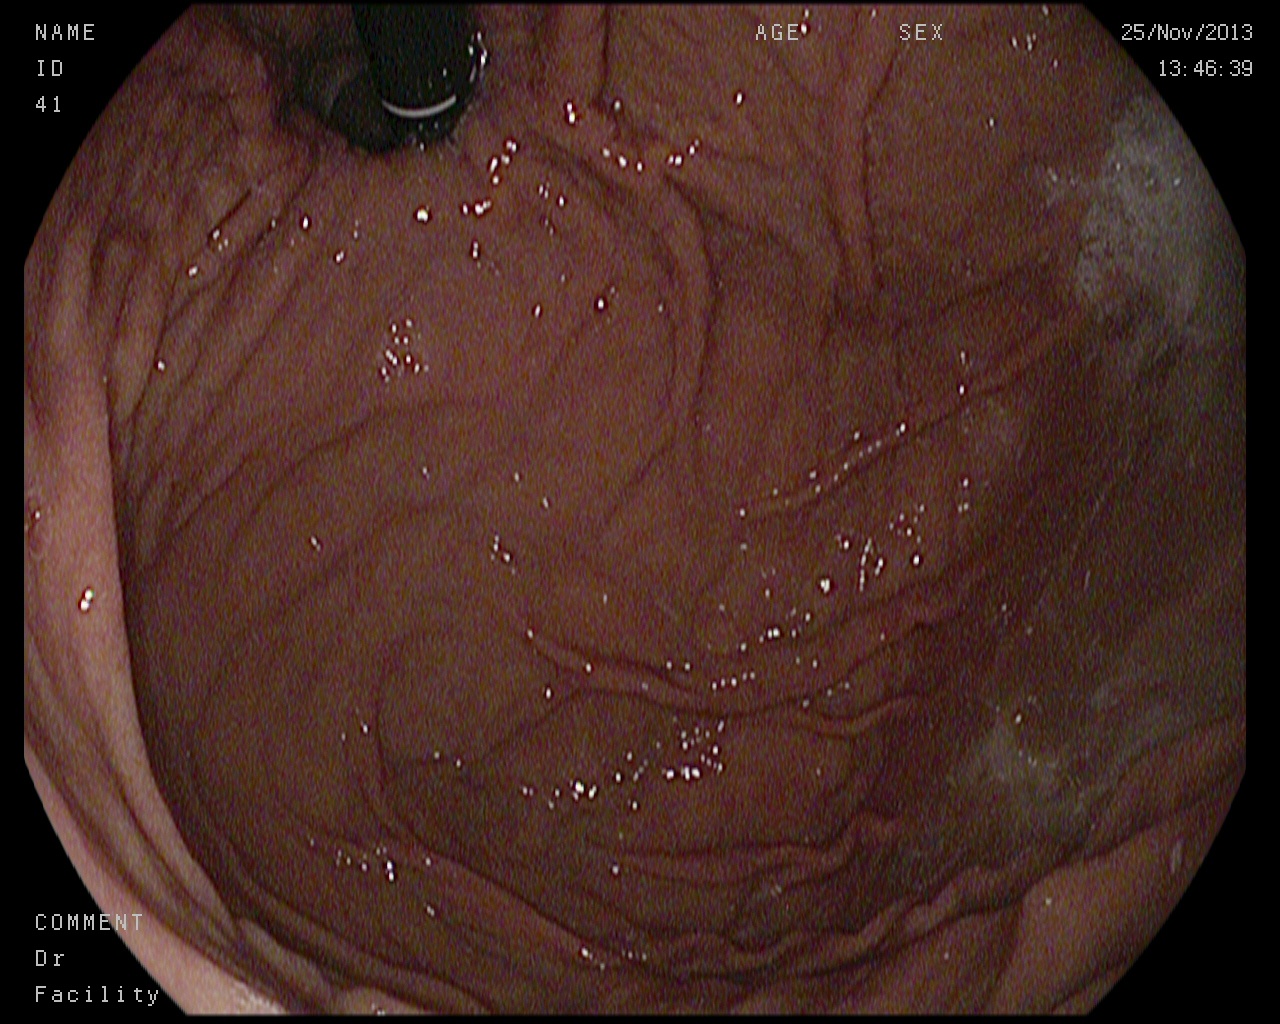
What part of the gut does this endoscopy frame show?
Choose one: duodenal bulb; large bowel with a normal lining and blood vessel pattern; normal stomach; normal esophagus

normal stomach